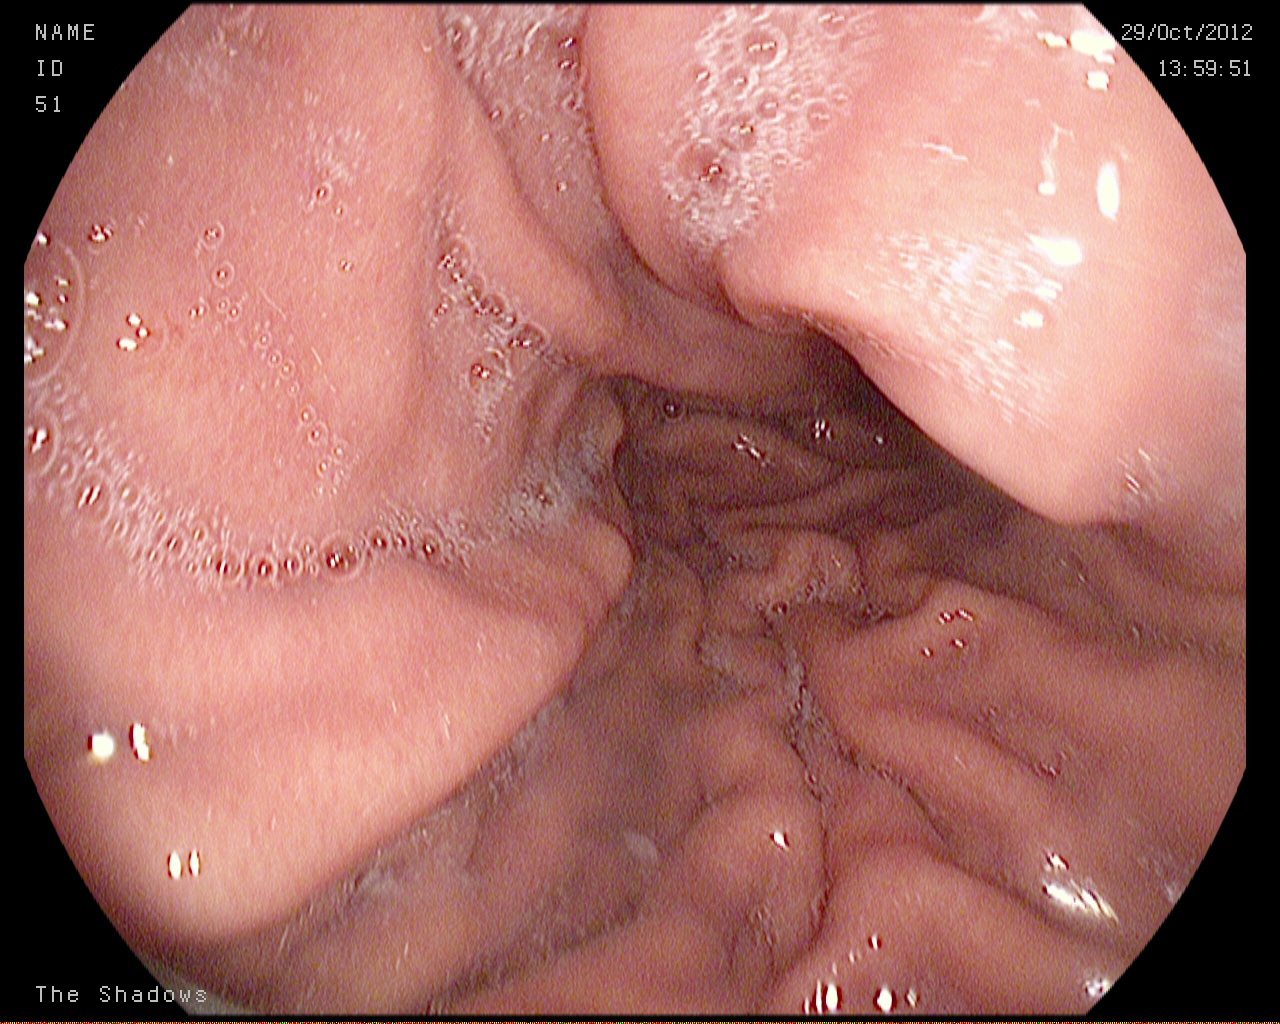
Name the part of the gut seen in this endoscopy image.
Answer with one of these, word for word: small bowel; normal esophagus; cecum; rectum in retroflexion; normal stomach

normal stomach